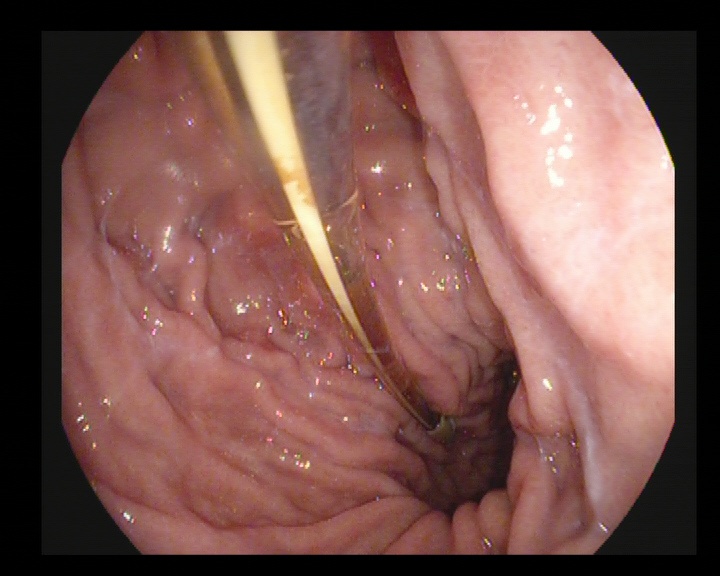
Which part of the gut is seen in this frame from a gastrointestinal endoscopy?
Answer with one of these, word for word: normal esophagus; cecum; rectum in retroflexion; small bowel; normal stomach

normal stomach